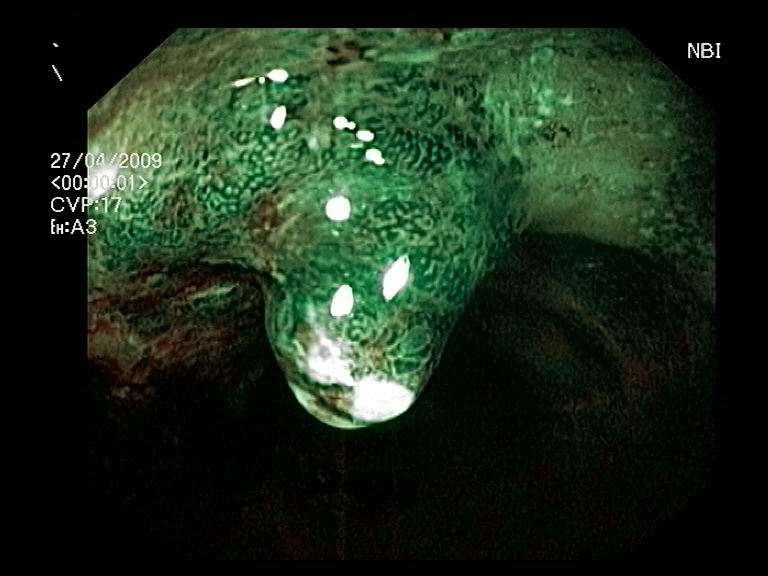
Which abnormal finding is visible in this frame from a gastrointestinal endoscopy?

colorectal cancer